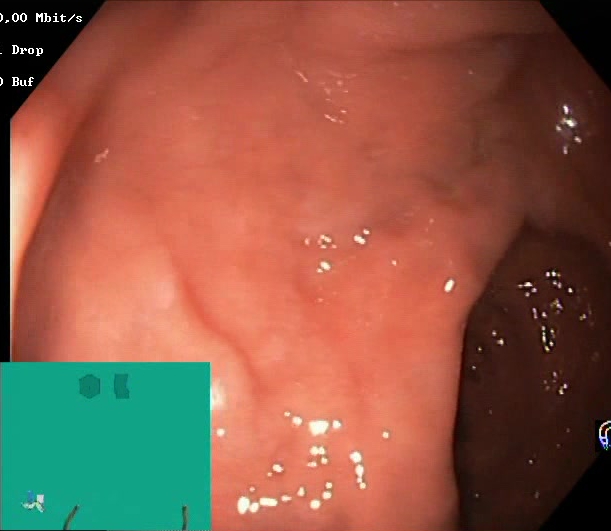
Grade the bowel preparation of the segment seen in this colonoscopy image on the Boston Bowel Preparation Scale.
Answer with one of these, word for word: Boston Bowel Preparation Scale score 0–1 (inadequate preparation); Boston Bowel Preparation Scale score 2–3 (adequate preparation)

Boston Bowel Preparation Scale score 2–3 (adequate preparation)